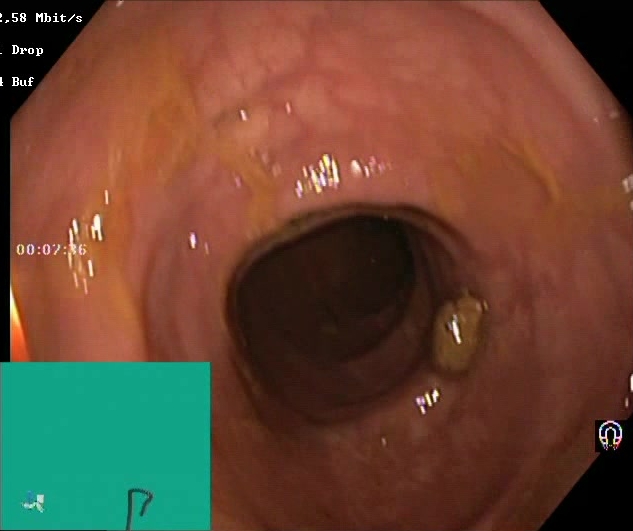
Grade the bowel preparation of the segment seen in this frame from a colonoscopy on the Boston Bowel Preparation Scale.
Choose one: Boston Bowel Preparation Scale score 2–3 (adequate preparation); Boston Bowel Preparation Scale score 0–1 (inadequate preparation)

Boston Bowel Preparation Scale score 2–3 (adequate preparation)